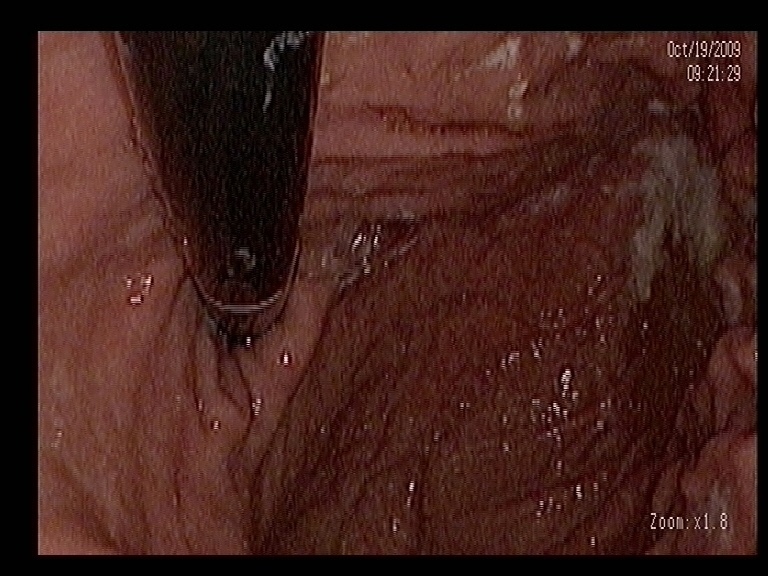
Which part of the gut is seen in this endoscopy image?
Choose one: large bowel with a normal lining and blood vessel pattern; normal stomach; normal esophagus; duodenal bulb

normal stomach